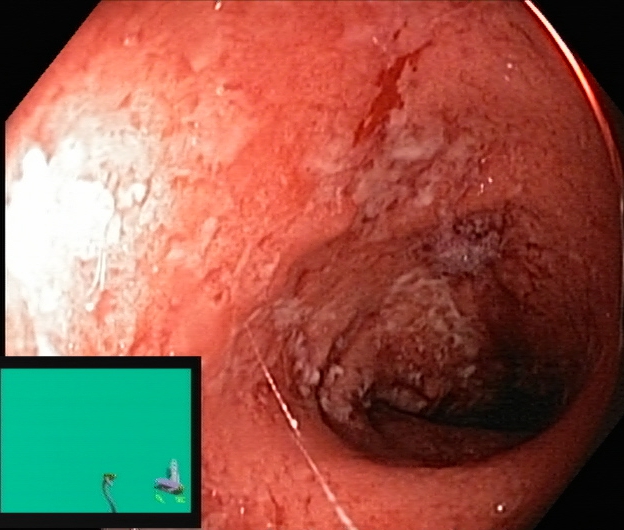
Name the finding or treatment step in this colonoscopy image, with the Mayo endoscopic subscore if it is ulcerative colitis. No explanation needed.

ulcerative colitis, Mayo endoscopic subscore 2